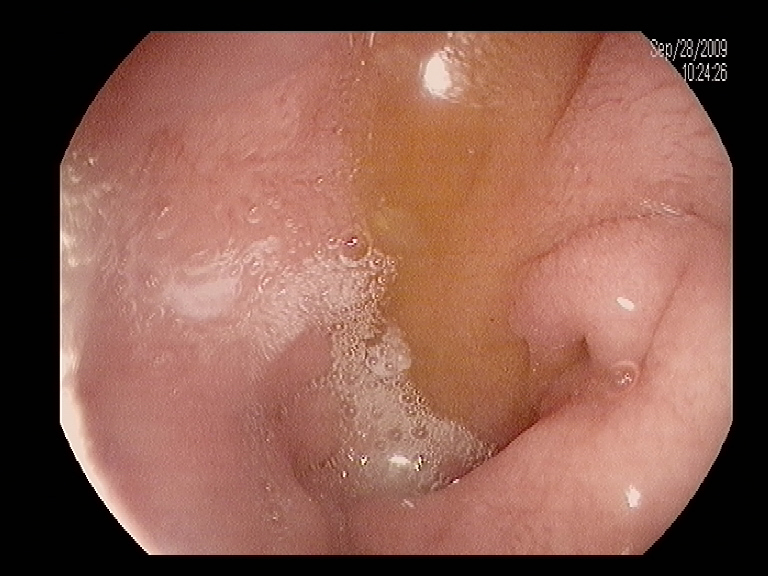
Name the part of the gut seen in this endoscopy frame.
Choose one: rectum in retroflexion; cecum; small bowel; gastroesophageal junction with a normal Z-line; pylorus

small bowel